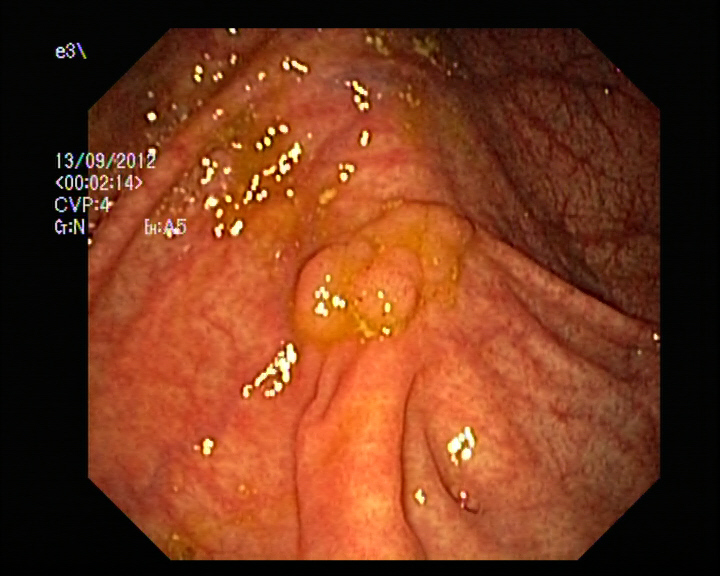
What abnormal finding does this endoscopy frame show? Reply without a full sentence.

colon polyp